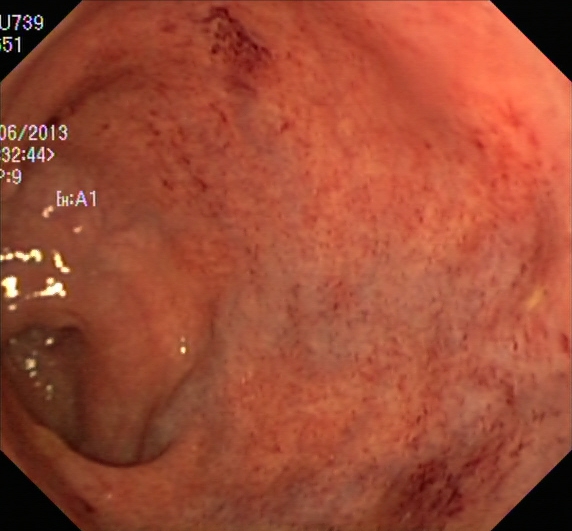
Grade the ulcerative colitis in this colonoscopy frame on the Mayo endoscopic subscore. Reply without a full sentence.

ulcerative colitis, Mayo endoscopic subscore 1